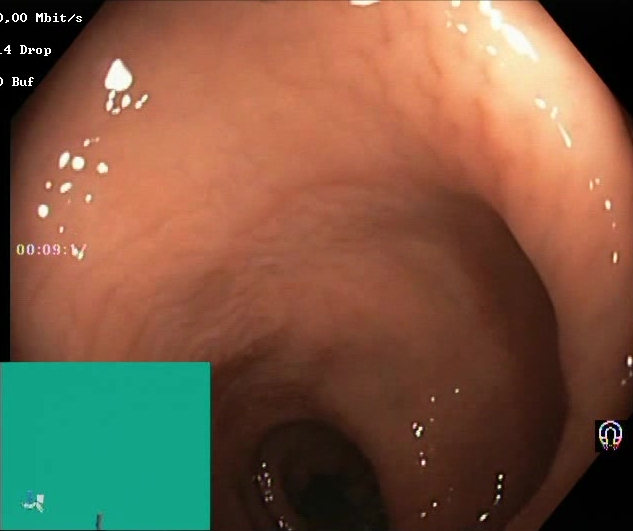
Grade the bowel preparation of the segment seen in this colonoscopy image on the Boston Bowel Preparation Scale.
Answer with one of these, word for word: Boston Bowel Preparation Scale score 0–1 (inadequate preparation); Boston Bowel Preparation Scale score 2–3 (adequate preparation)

Boston Bowel Preparation Scale score 2–3 (adequate preparation)